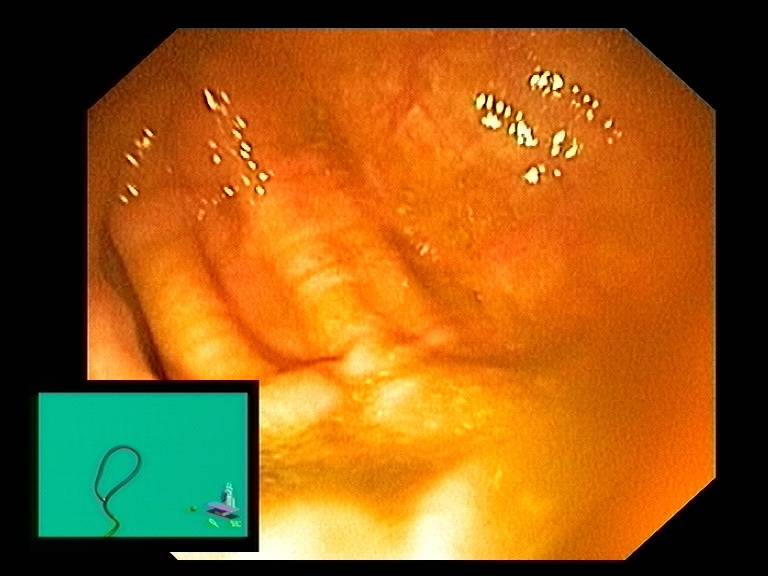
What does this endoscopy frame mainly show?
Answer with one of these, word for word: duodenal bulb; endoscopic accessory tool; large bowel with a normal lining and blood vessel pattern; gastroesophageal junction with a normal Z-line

large bowel with a normal lining and blood vessel pattern